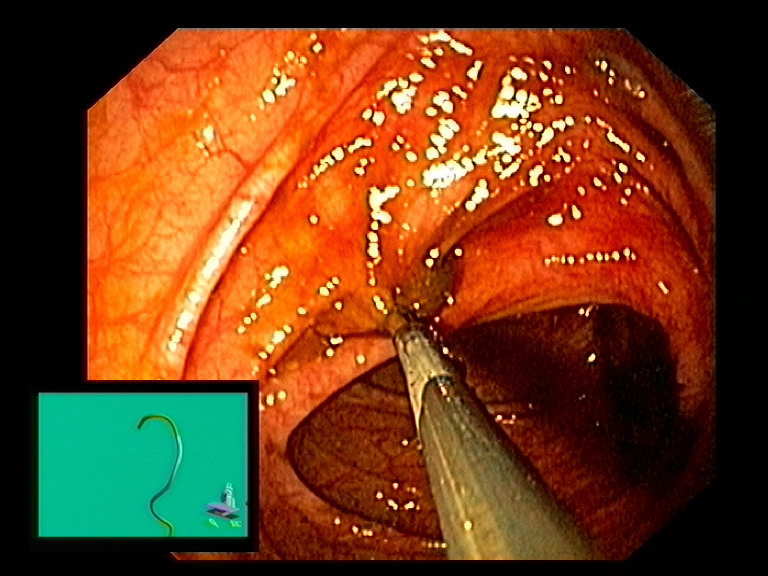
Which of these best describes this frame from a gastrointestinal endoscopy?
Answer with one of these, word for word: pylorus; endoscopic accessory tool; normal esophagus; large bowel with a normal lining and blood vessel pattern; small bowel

endoscopic accessory tool